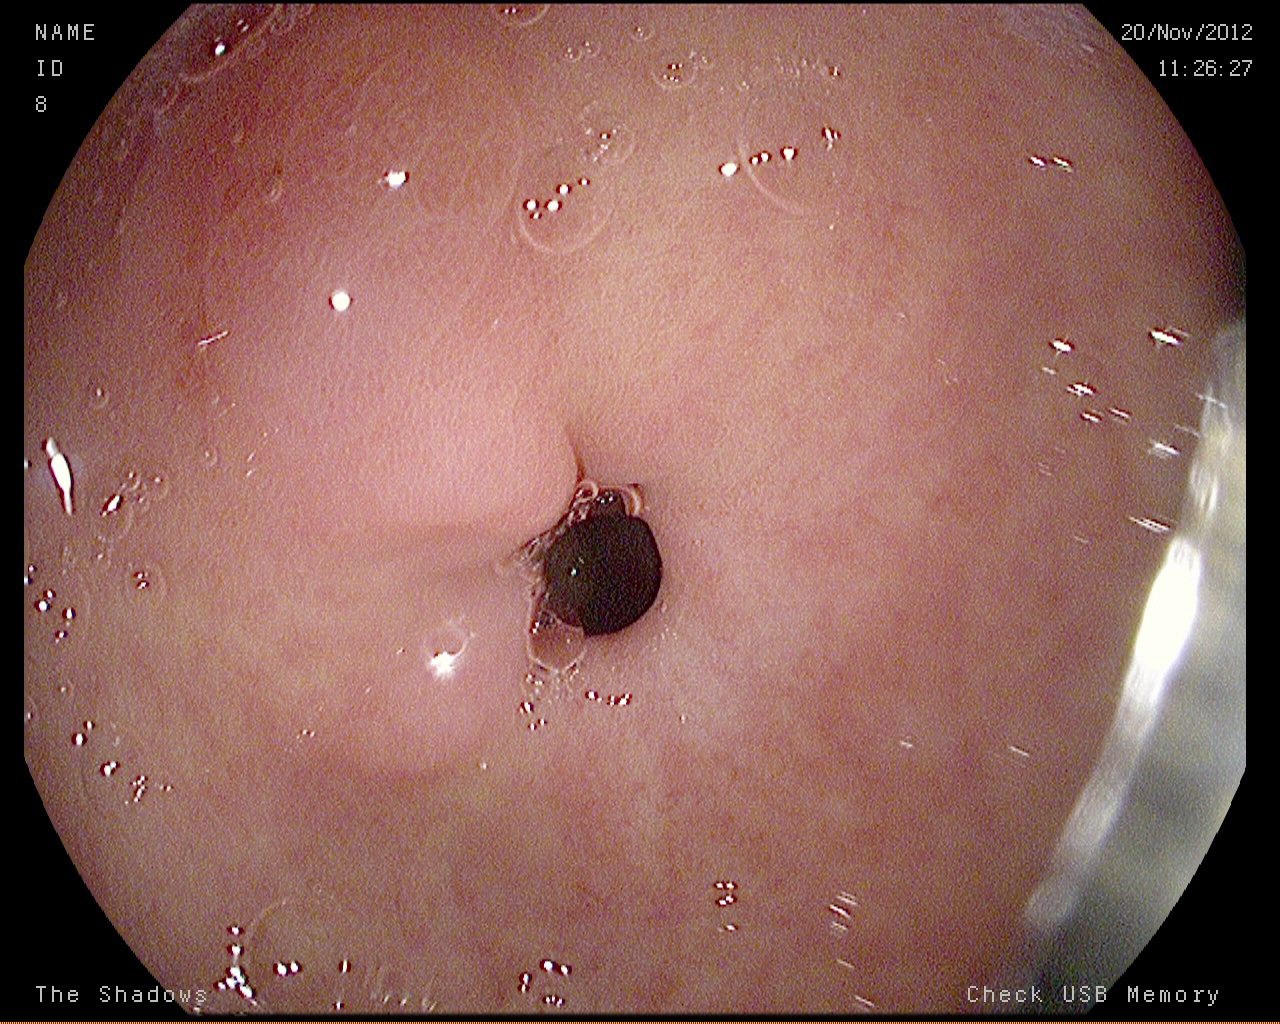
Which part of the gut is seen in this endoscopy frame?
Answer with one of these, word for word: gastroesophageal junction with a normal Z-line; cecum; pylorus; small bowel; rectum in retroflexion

pylorus